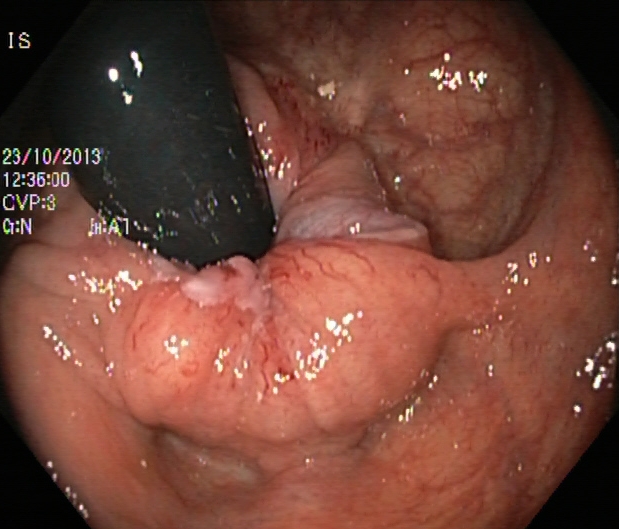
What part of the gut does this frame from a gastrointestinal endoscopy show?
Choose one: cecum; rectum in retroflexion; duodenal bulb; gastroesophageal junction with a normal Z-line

rectum in retroflexion